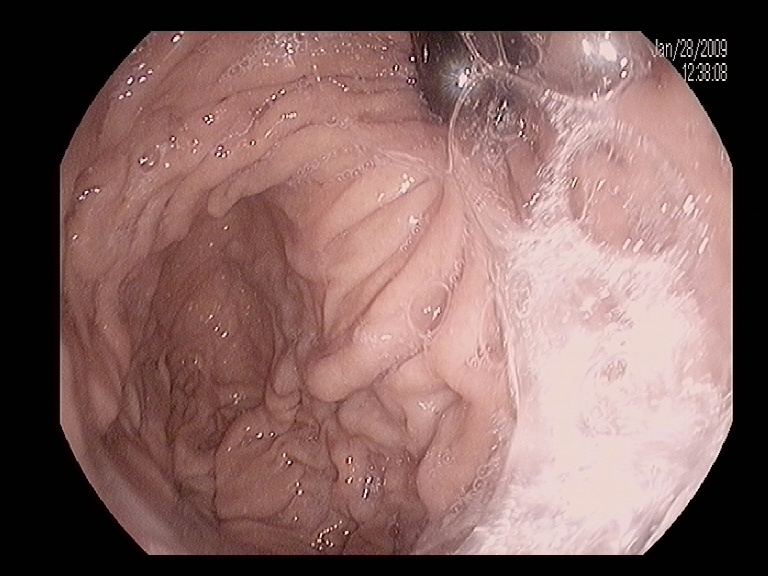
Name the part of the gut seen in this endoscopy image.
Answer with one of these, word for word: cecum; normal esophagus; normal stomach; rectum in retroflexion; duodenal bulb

normal stomach